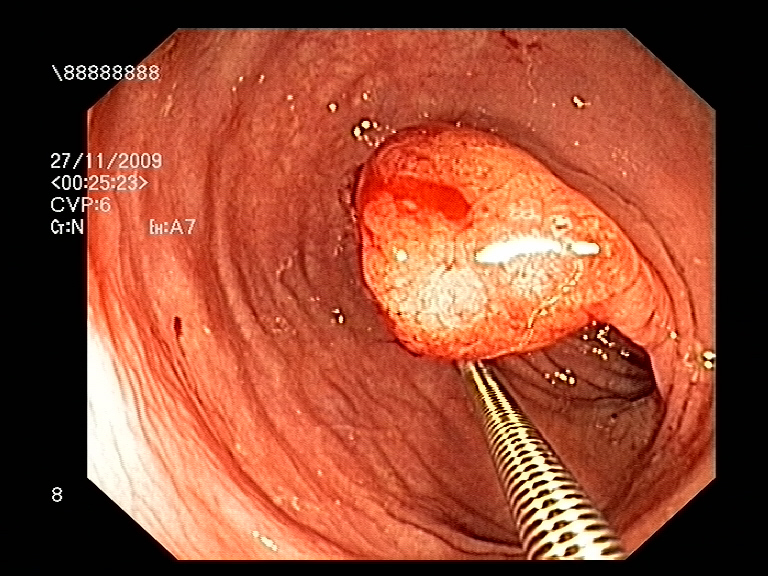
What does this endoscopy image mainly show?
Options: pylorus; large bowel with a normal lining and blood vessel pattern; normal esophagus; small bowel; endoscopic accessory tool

endoscopic accessory tool